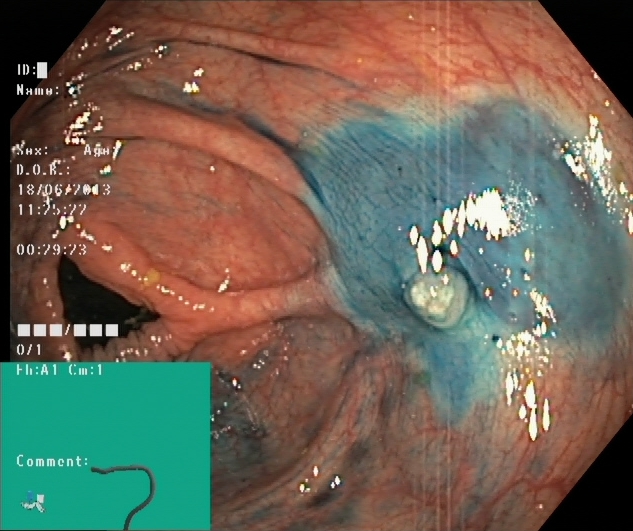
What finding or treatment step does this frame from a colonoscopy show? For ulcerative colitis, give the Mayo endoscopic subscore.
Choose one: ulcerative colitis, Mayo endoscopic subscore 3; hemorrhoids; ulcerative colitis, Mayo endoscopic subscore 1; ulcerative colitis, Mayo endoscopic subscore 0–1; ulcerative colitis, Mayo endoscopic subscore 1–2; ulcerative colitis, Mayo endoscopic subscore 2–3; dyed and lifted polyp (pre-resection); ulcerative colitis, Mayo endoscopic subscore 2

dyed and lifted polyp (pre-resection)